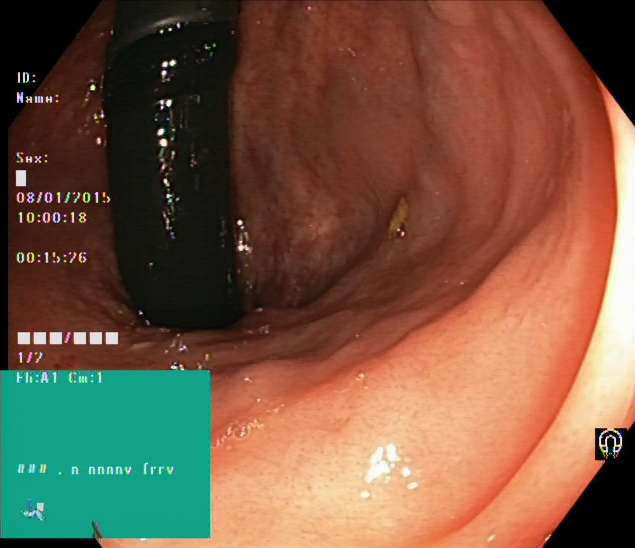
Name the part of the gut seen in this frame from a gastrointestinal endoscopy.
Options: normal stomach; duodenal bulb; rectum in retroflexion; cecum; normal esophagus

rectum in retroflexion